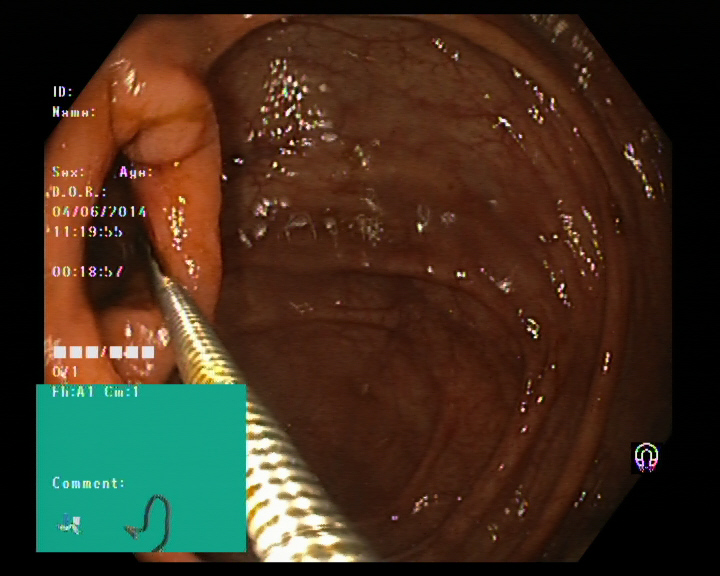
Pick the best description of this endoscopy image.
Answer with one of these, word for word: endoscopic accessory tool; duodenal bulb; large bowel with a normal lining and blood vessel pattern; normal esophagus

endoscopic accessory tool